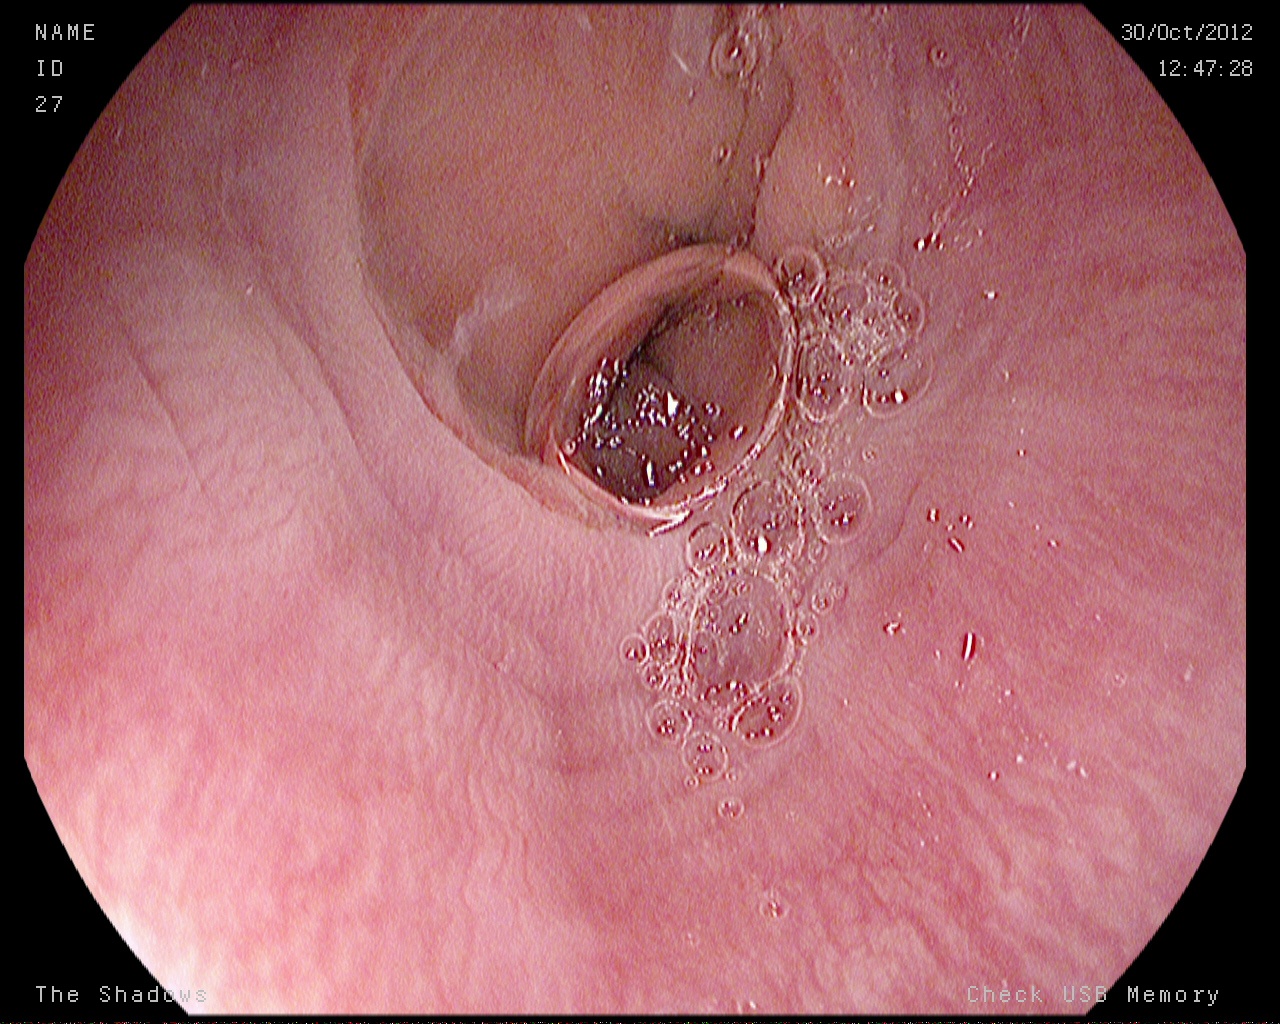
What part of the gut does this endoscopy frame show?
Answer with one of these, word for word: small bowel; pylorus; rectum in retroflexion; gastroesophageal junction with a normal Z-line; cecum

gastroesophageal junction with a normal Z-line